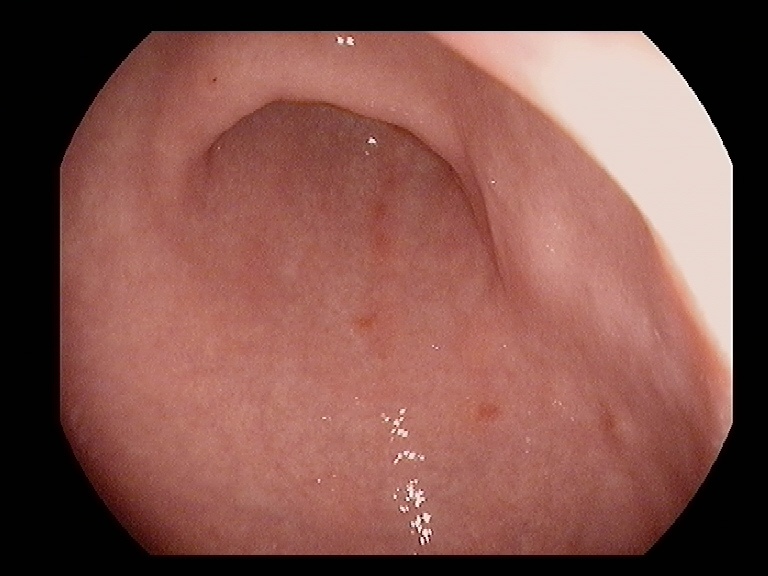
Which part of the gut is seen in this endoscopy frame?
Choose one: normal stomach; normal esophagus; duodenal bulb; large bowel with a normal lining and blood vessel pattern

normal stomach